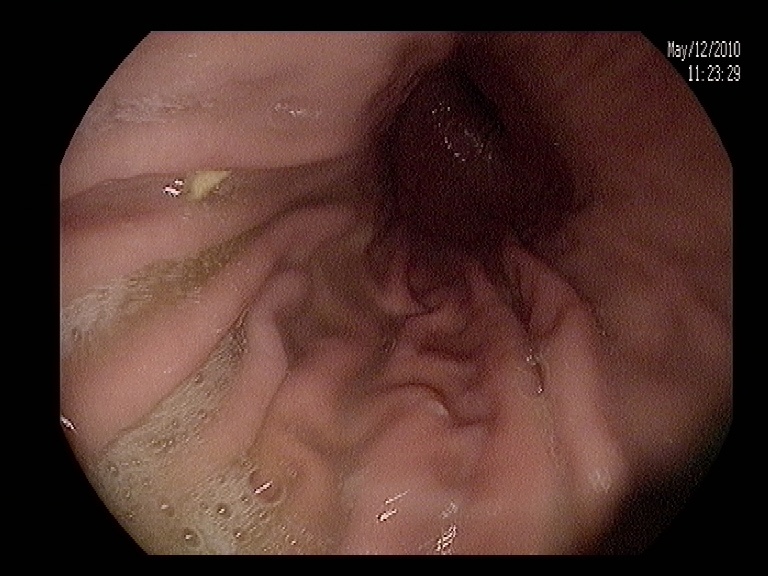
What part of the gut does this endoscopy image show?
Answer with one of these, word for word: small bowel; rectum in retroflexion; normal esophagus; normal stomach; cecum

normal stomach